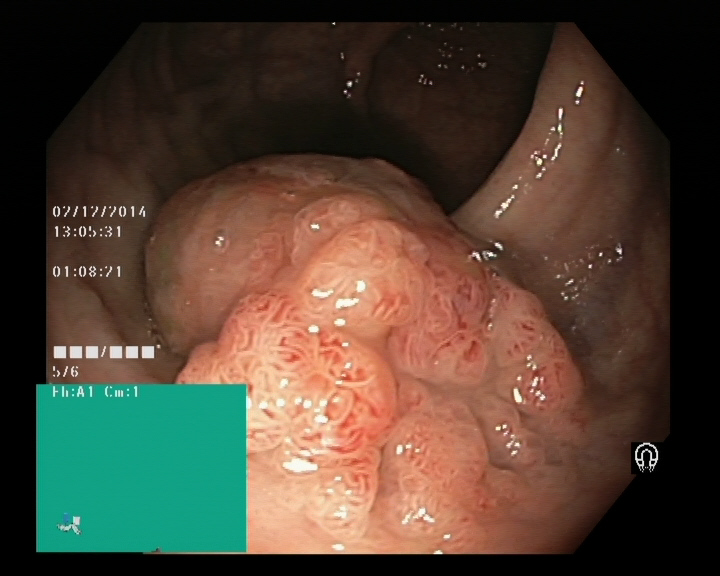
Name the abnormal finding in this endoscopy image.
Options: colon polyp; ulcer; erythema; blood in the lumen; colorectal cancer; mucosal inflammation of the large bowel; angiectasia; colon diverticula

colon polyp